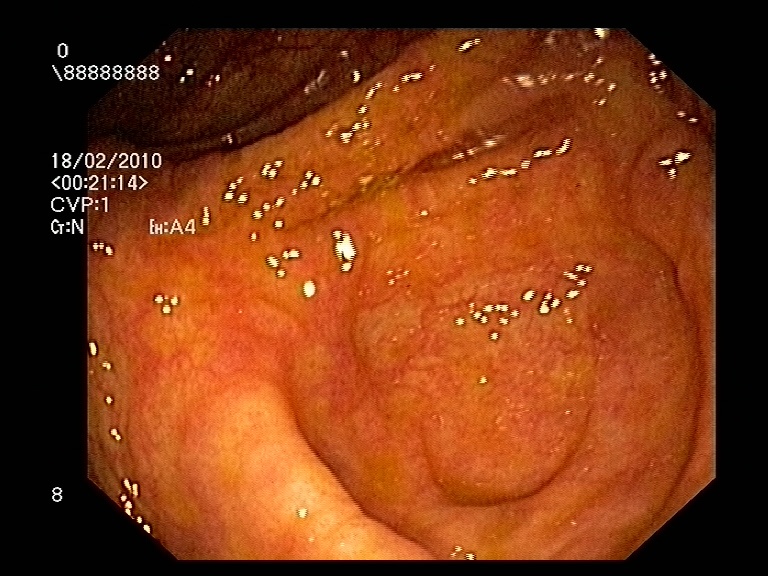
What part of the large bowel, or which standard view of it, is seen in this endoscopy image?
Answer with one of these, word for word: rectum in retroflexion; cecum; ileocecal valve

cecum